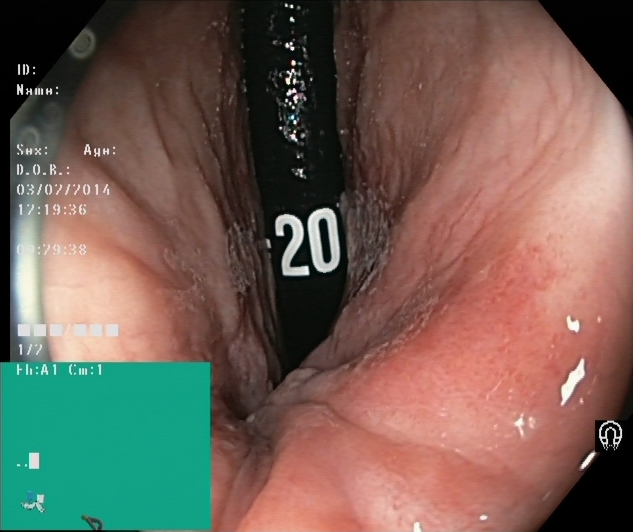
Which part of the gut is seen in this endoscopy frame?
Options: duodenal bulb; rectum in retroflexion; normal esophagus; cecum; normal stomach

rectum in retroflexion